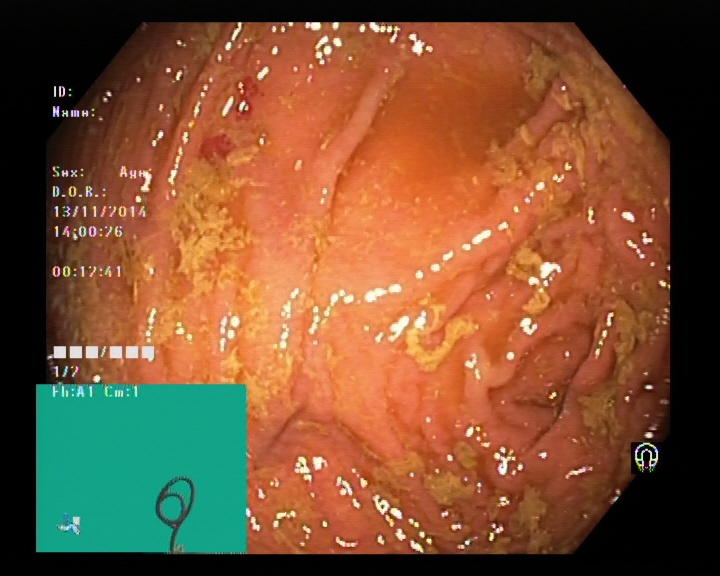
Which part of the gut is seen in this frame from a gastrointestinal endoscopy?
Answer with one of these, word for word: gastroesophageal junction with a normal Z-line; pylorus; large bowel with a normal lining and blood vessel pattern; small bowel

large bowel with a normal lining and blood vessel pattern